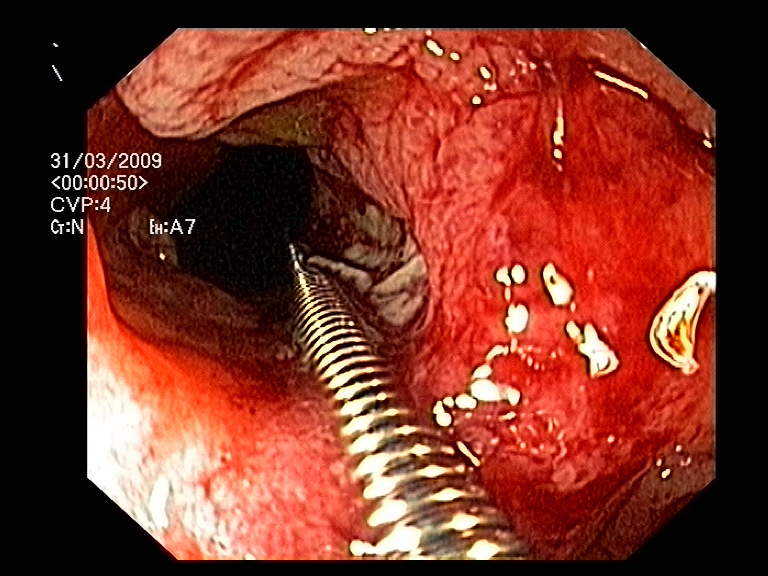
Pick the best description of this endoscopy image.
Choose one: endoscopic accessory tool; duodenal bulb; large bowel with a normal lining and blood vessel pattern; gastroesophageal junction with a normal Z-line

endoscopic accessory tool